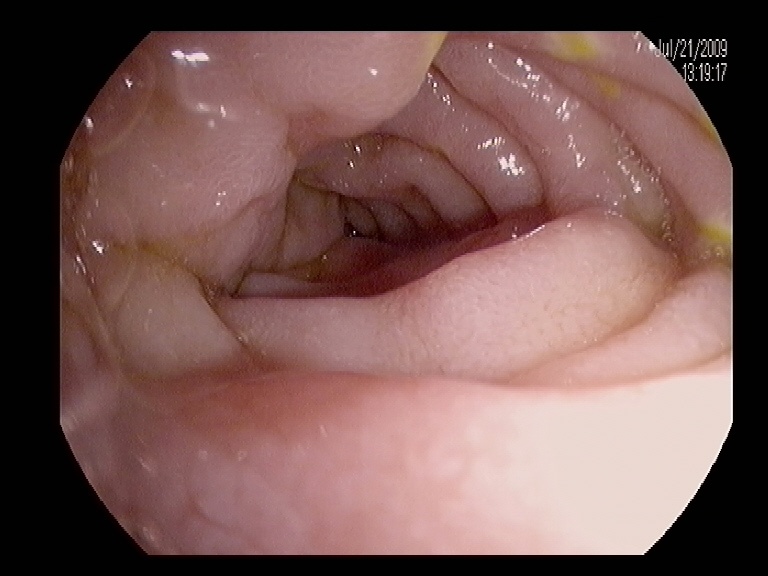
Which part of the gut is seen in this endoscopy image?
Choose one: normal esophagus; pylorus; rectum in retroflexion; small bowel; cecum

small bowel